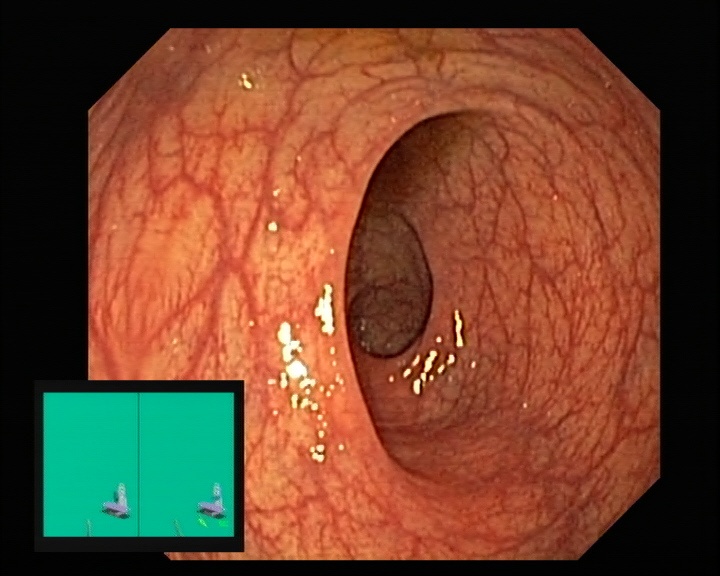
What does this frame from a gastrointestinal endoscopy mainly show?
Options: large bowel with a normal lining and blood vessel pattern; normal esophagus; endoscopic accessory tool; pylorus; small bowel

large bowel with a normal lining and blood vessel pattern